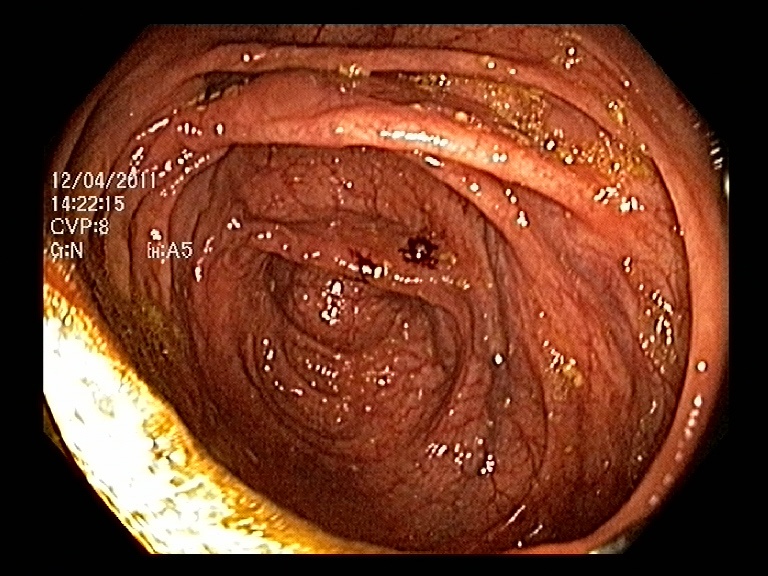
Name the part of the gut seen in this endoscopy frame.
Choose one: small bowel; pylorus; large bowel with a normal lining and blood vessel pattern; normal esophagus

large bowel with a normal lining and blood vessel pattern